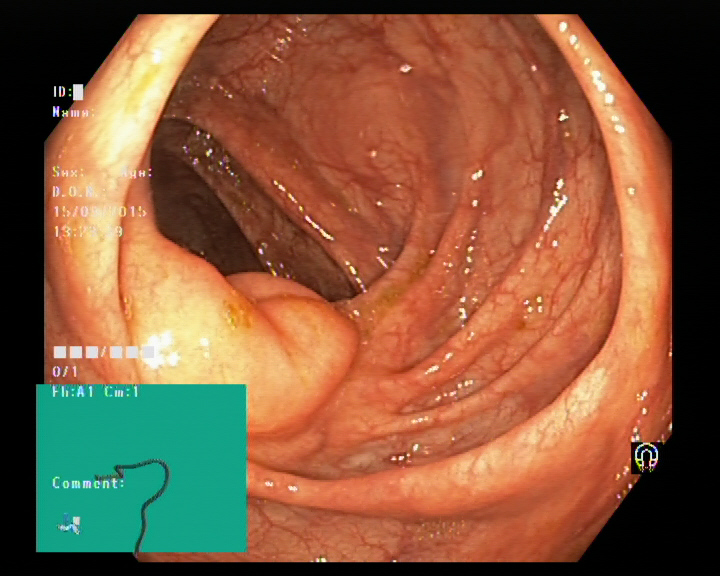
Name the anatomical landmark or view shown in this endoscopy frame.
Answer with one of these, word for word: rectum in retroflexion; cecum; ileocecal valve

ileocecal valve